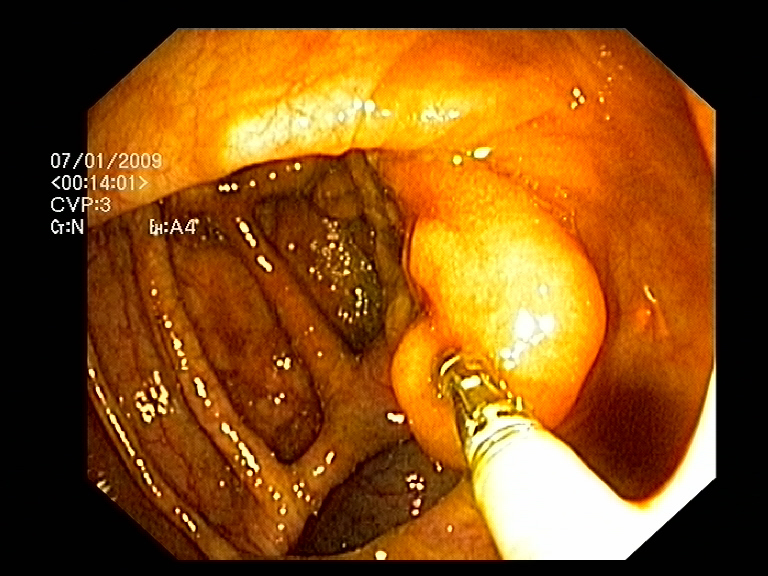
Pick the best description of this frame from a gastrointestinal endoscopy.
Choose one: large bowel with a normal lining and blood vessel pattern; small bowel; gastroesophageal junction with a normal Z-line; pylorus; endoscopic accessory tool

endoscopic accessory tool